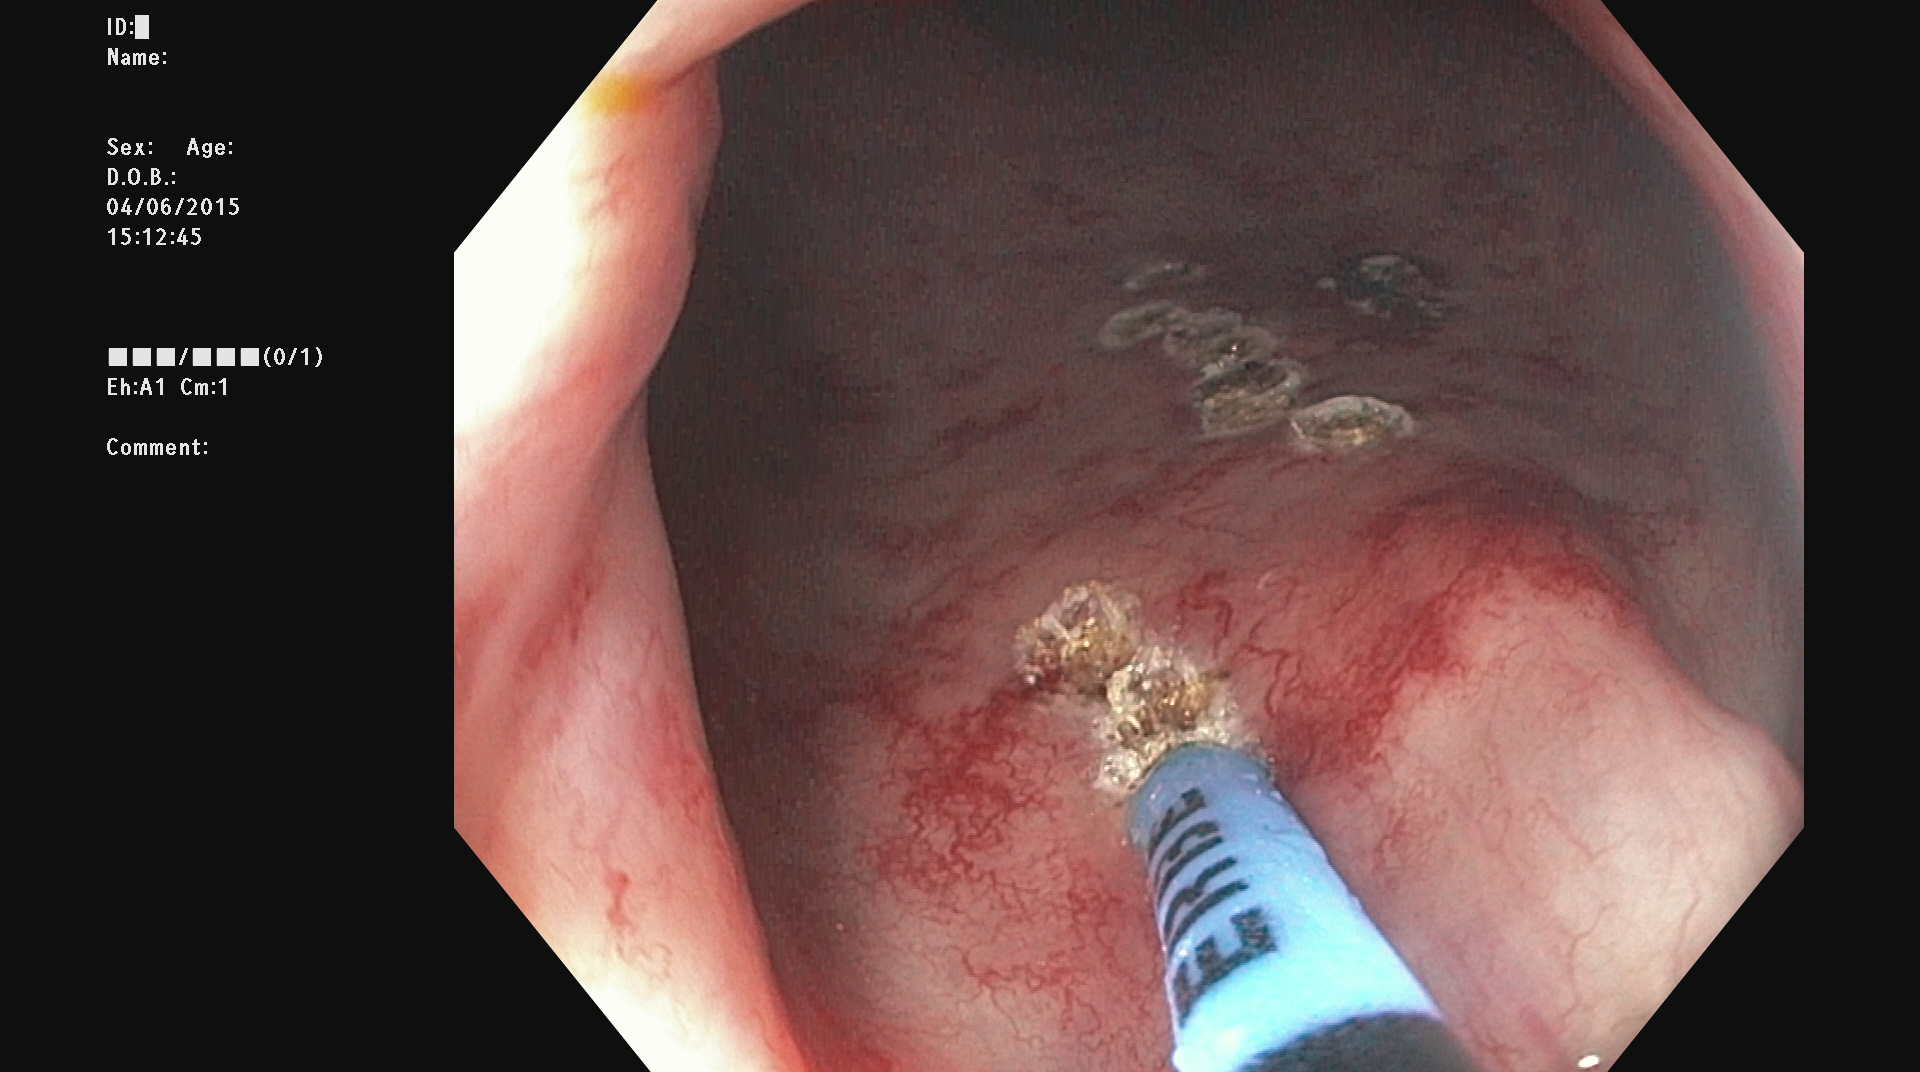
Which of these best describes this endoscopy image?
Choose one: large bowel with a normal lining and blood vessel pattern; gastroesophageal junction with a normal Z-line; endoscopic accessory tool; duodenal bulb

endoscopic accessory tool